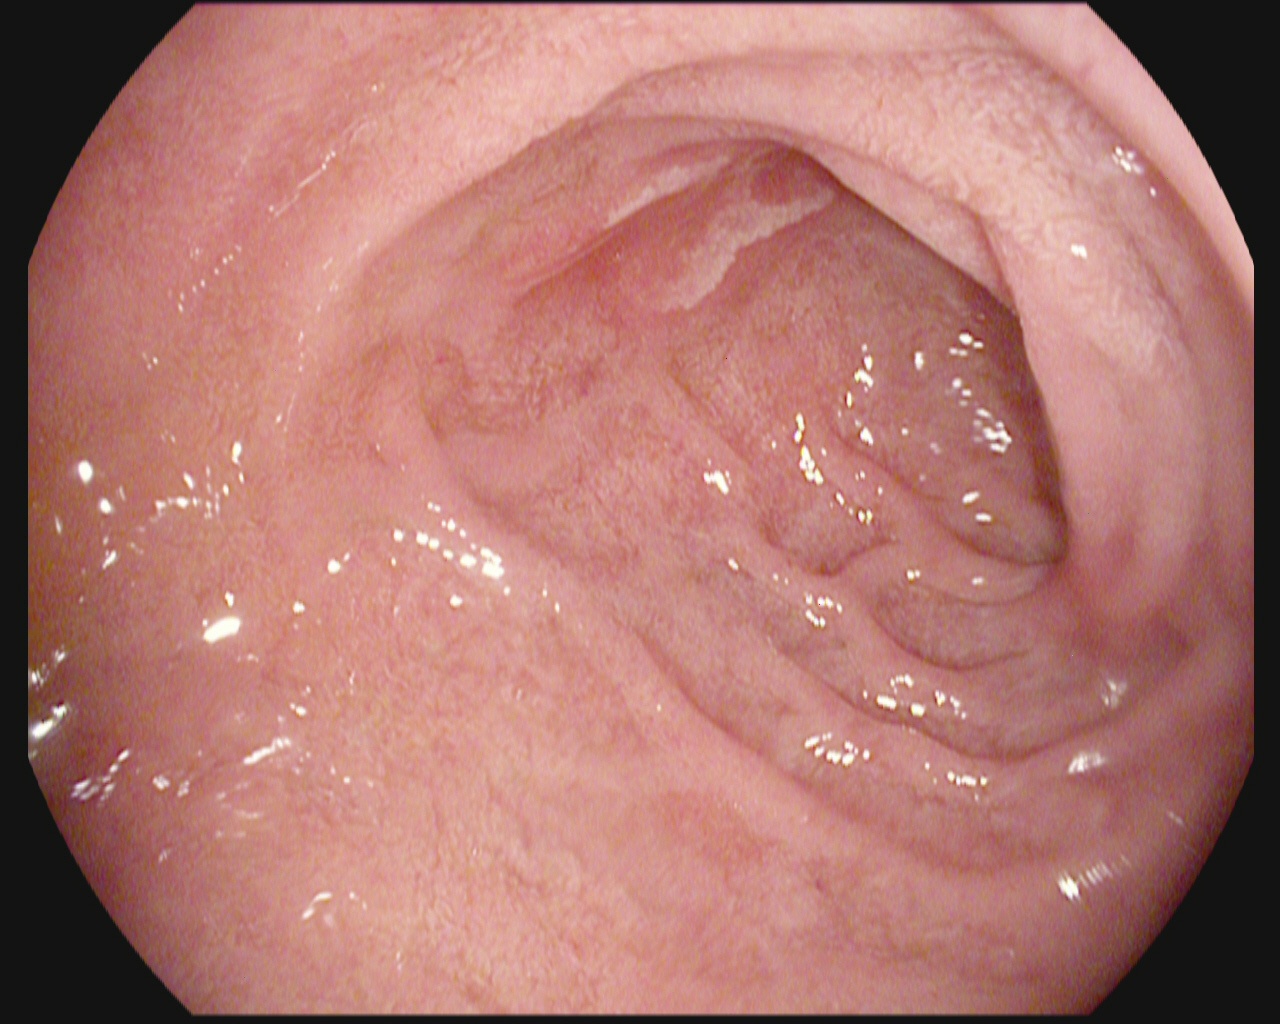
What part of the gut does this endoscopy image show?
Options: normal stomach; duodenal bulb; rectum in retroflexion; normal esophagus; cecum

duodenal bulb